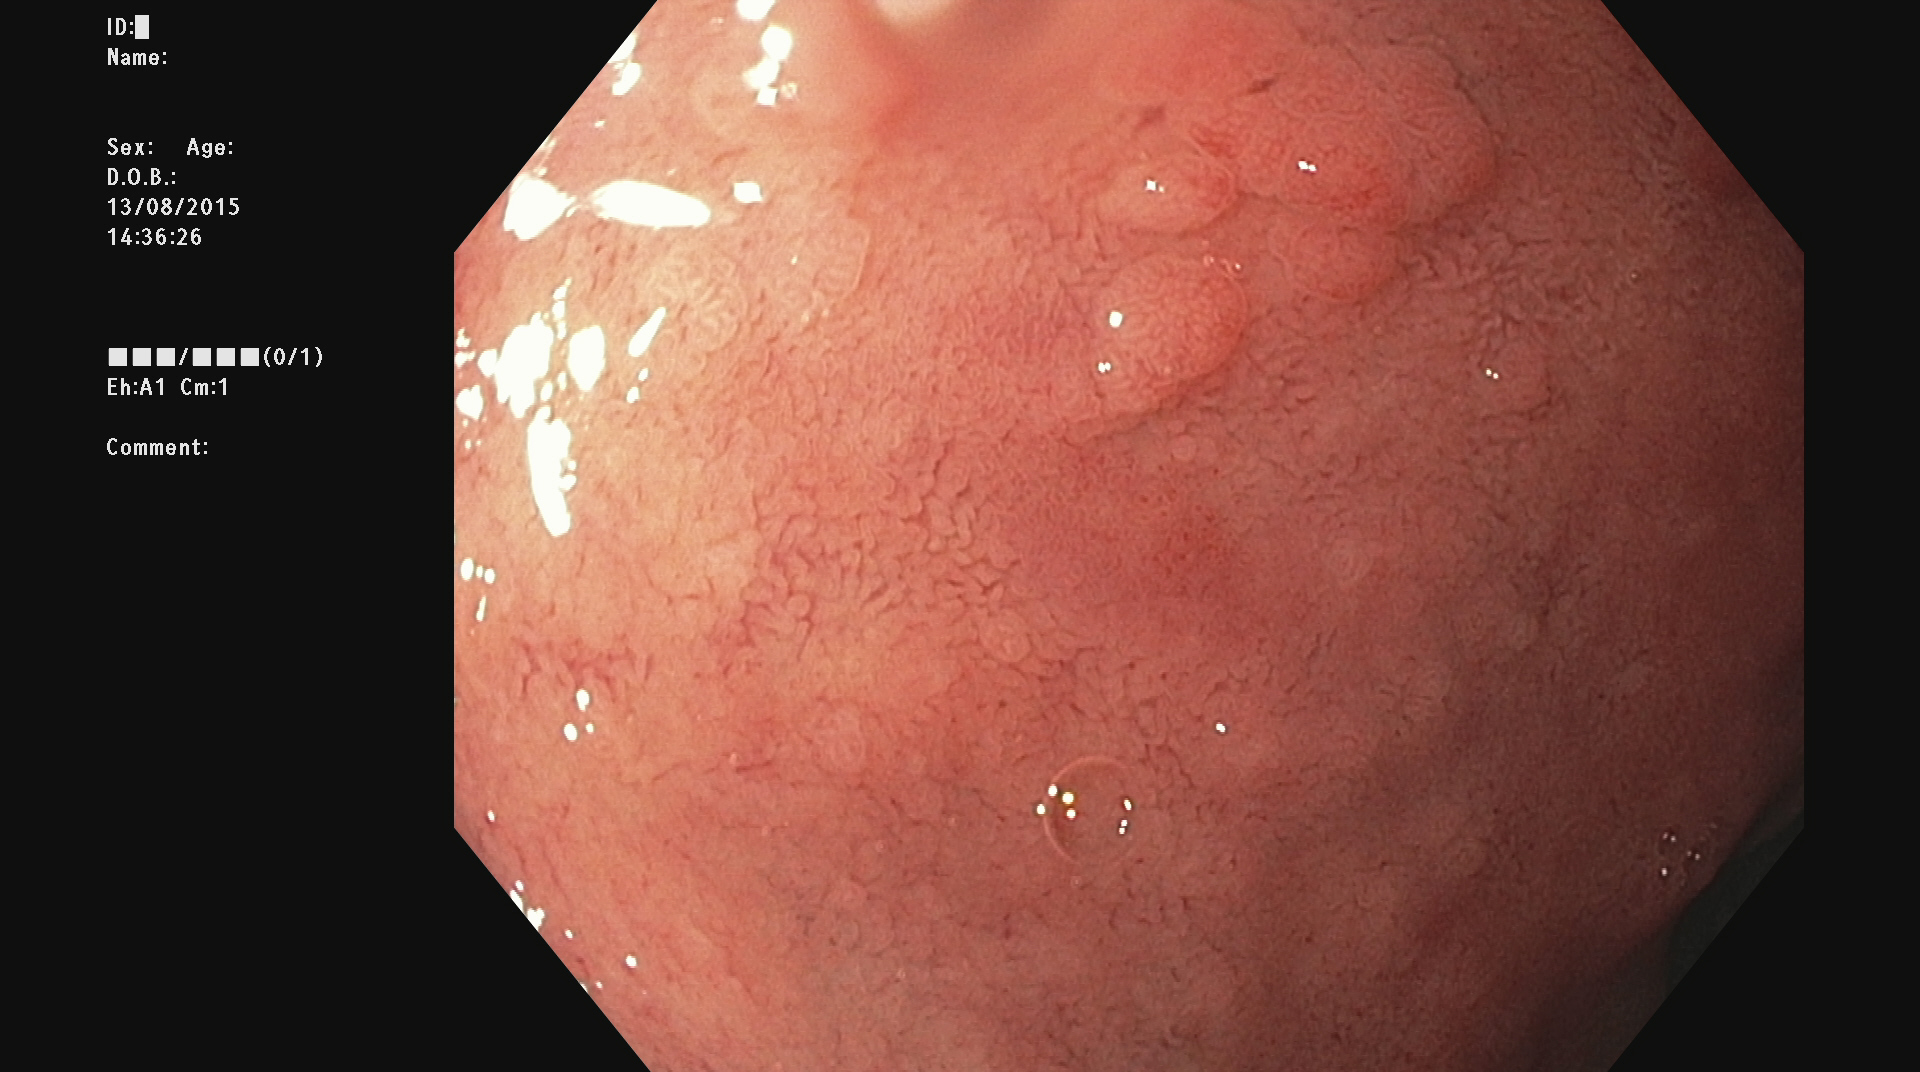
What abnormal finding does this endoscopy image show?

colon polyp